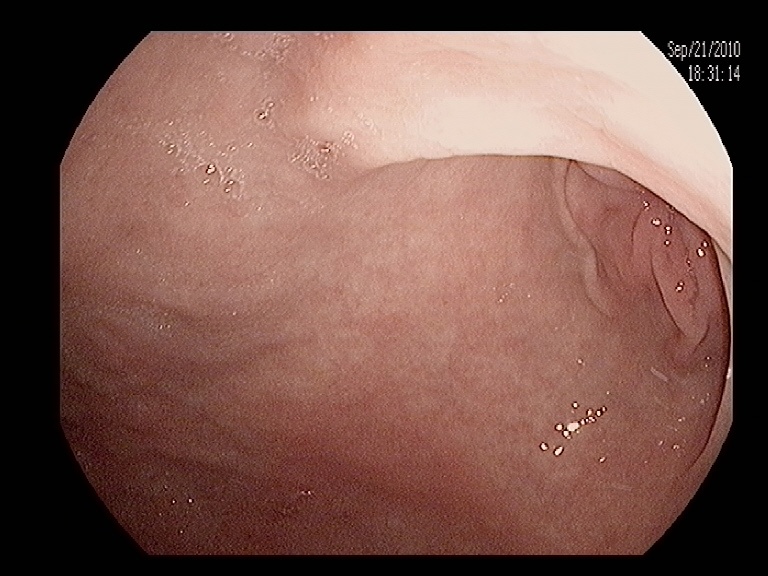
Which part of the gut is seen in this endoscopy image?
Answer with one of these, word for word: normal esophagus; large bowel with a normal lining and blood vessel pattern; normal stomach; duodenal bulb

normal stomach